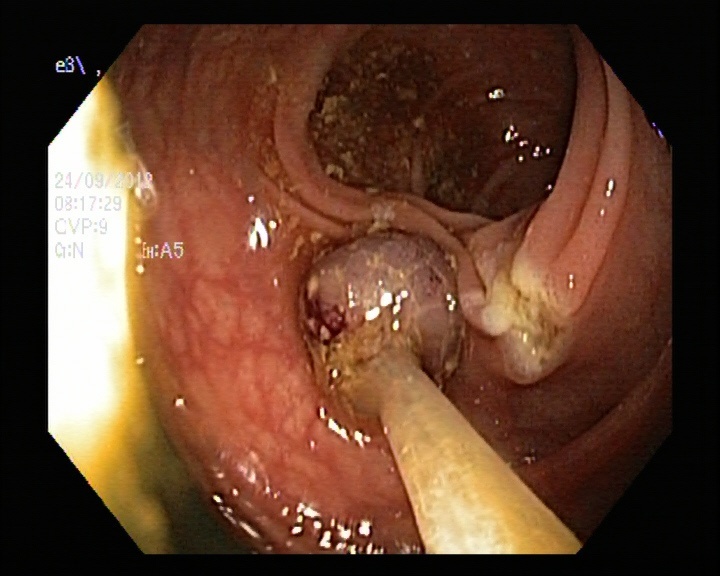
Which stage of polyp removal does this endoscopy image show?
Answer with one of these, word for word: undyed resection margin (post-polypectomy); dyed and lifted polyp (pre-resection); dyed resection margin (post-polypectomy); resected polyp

resected polyp